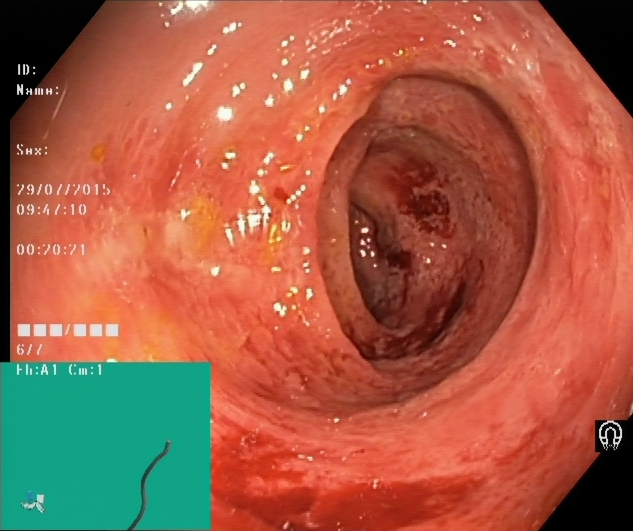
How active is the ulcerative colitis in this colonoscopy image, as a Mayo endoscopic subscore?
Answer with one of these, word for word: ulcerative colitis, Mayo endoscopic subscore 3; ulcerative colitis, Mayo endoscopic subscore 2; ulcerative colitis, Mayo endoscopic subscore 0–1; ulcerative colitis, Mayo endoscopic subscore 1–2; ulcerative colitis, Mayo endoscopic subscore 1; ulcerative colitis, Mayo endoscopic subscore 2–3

ulcerative colitis, Mayo endoscopic subscore 2